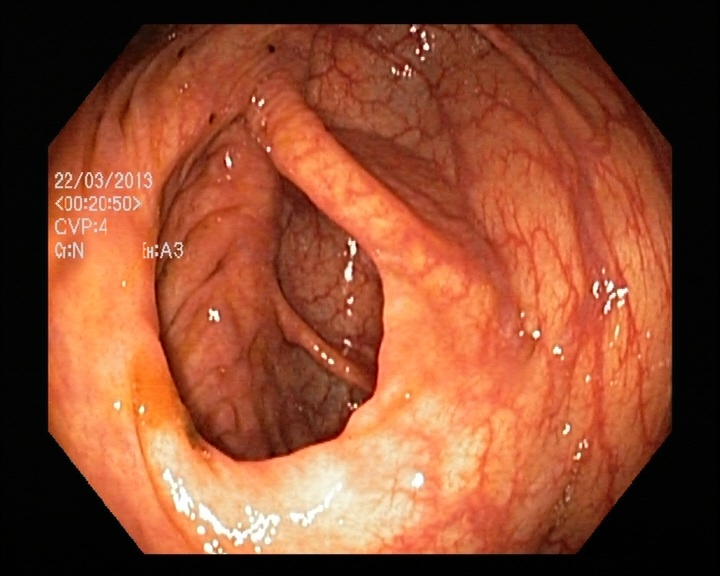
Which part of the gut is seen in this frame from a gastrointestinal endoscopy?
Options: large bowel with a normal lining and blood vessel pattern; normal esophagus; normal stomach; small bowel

large bowel with a normal lining and blood vessel pattern